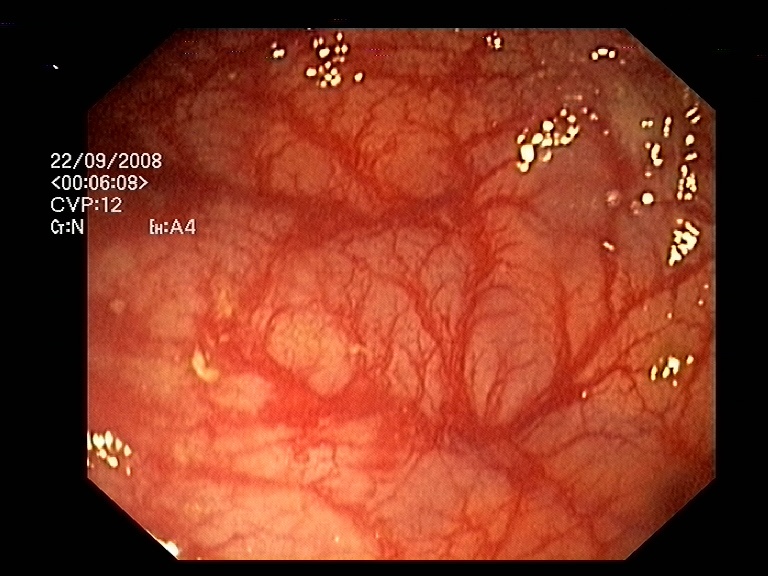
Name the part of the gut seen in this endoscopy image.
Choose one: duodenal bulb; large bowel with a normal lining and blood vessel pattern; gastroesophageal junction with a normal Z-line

large bowel with a normal lining and blood vessel pattern